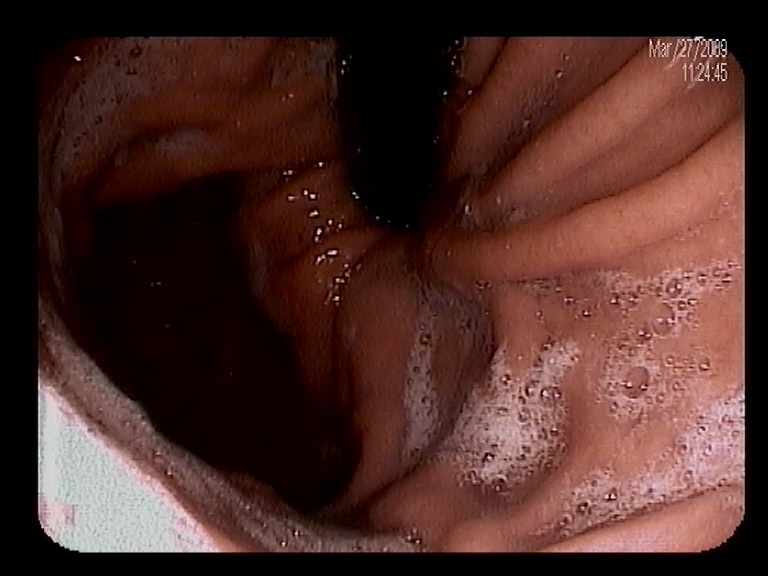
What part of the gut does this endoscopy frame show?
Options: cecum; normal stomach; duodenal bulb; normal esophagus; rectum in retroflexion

normal stomach